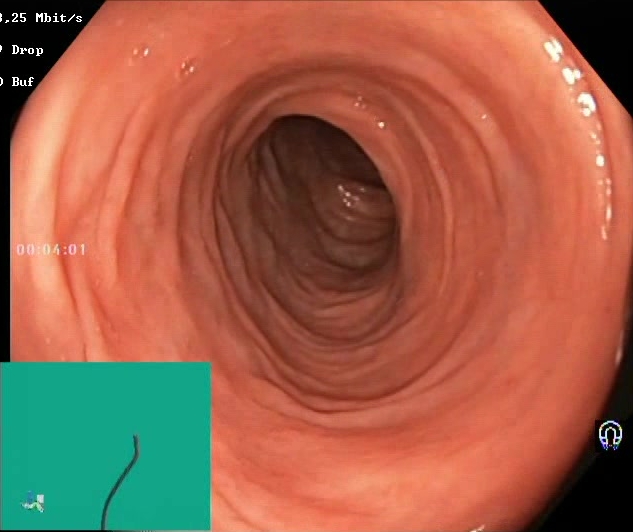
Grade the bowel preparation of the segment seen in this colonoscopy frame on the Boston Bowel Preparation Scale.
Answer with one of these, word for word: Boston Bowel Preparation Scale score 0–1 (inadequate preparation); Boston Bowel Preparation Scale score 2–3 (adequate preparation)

Boston Bowel Preparation Scale score 2–3 (adequate preparation)